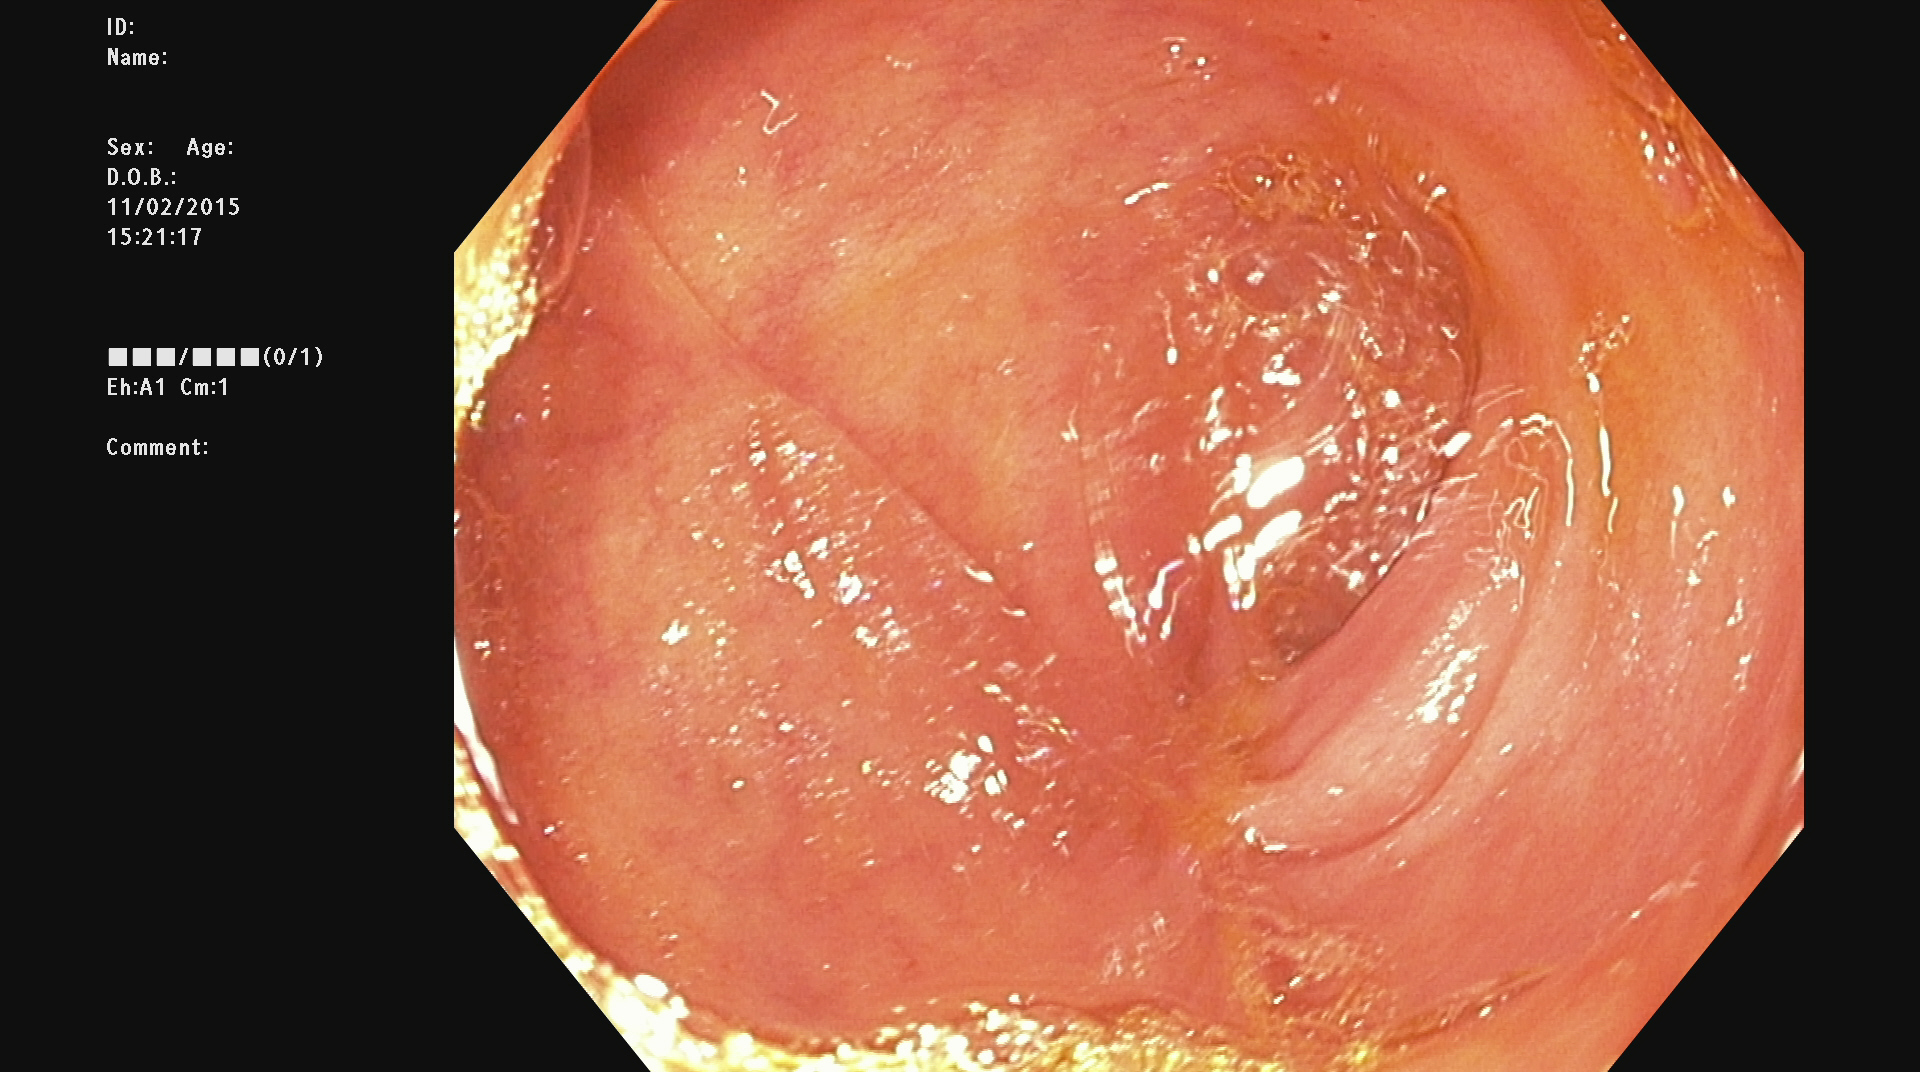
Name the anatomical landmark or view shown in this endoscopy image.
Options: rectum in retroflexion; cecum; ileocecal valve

cecum